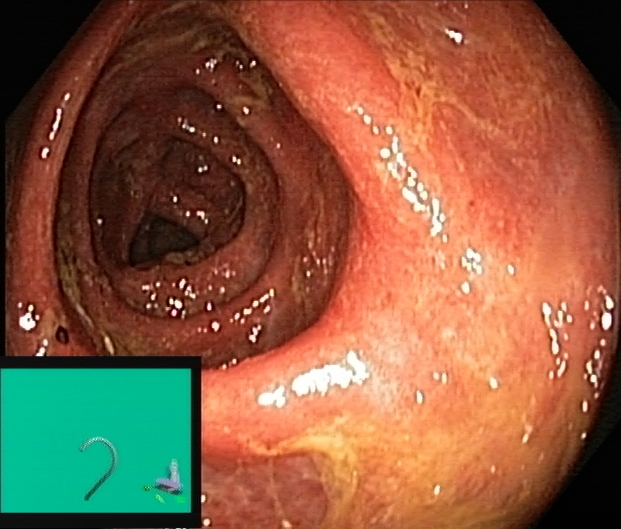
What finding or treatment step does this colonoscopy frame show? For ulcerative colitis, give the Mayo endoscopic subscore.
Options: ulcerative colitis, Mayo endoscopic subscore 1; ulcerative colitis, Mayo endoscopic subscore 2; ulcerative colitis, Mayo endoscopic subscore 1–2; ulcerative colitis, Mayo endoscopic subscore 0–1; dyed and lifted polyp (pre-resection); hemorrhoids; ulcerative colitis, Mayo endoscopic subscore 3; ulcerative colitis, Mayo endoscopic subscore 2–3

ulcerative colitis, Mayo endoscopic subscore 2